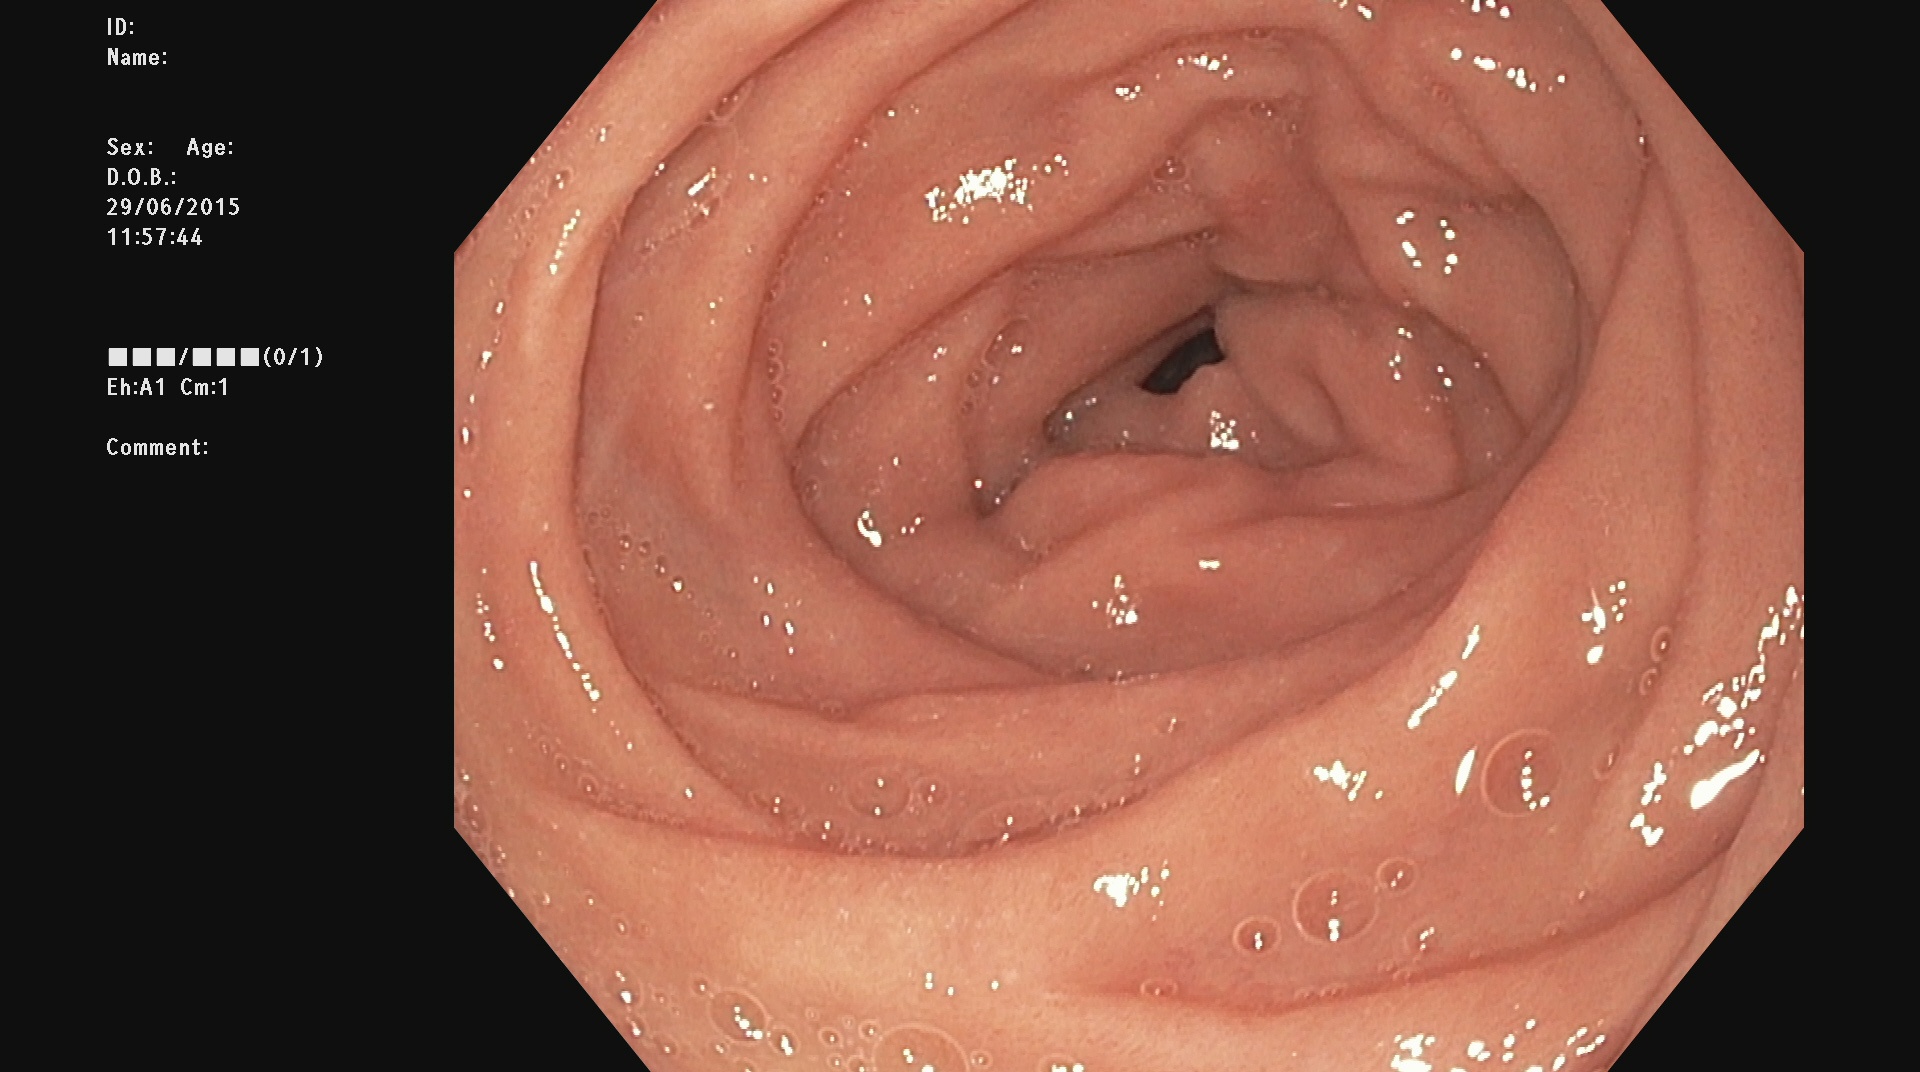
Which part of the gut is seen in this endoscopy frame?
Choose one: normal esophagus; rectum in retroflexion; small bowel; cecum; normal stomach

small bowel